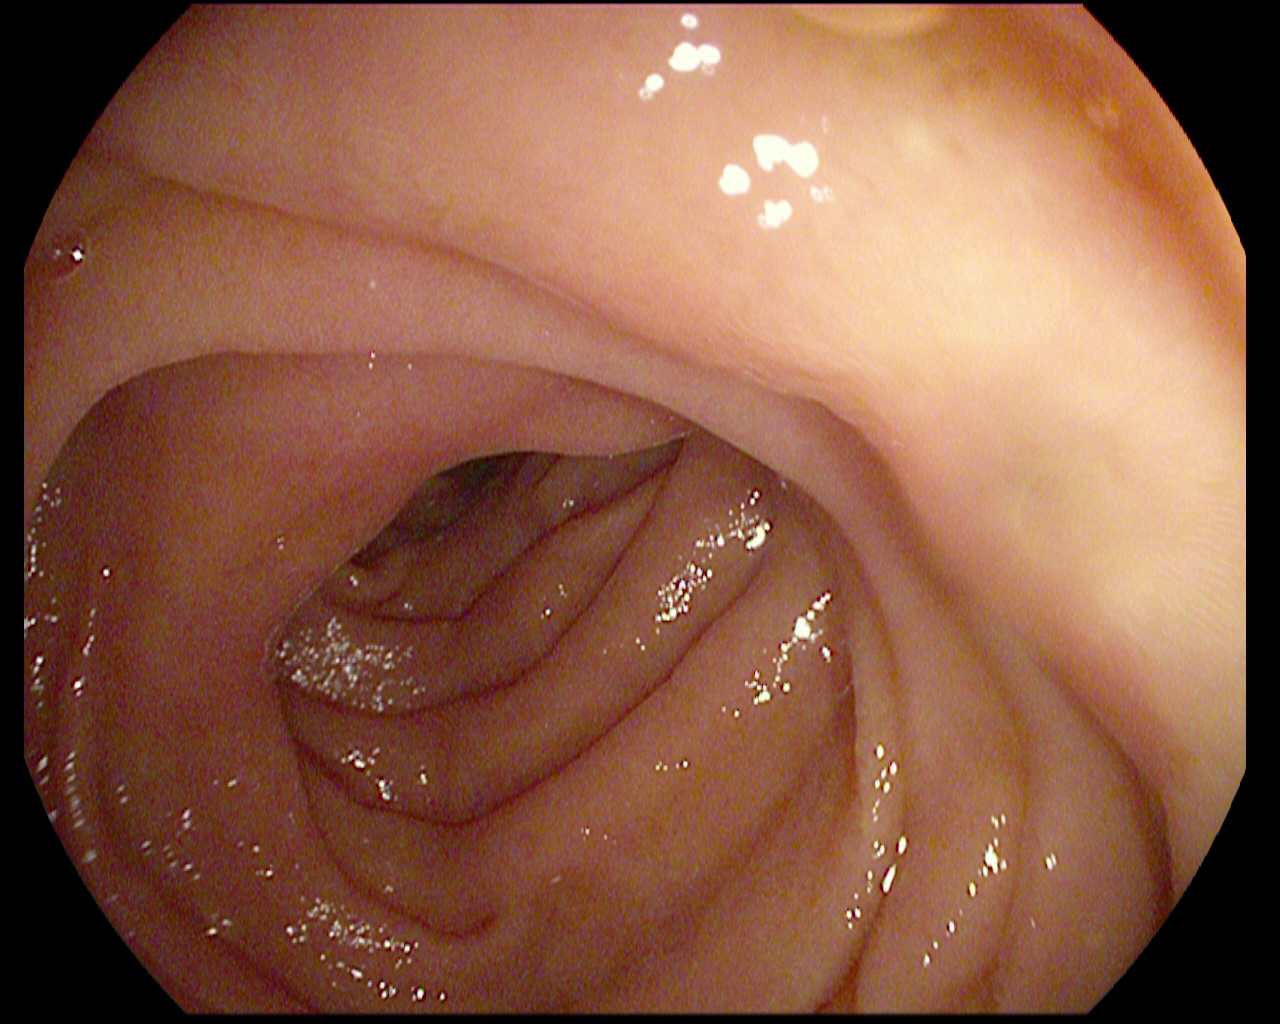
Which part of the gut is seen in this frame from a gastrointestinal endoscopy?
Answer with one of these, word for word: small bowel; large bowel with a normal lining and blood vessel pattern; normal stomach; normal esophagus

small bowel